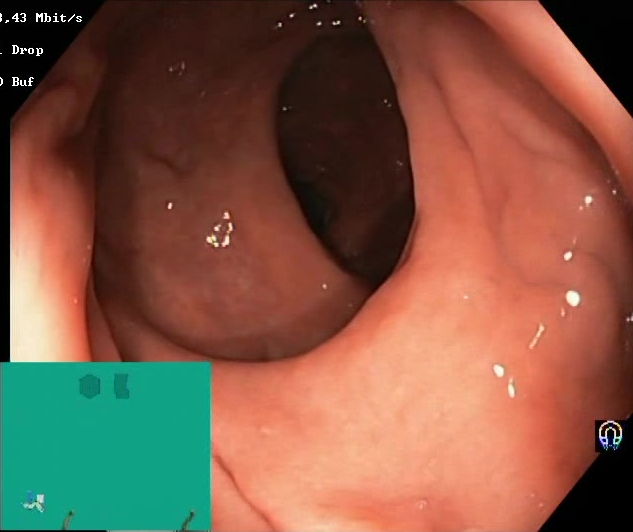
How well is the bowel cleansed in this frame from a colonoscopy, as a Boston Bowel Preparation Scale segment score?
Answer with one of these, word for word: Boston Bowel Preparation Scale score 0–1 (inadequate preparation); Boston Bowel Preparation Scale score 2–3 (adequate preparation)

Boston Bowel Preparation Scale score 2–3 (adequate preparation)